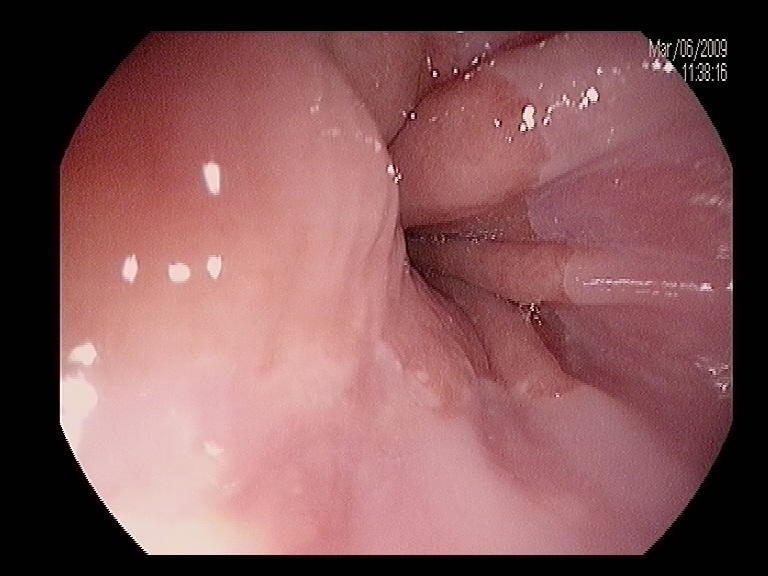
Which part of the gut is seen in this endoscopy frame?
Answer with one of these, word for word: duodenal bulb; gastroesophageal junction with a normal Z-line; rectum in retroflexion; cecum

gastroesophageal junction with a normal Z-line